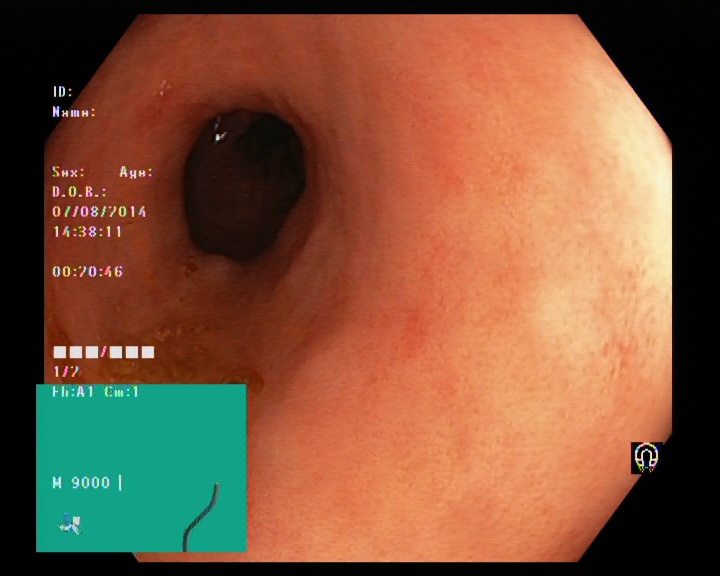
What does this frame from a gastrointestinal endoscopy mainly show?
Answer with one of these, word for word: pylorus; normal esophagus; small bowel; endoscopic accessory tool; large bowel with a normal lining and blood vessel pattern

large bowel with a normal lining and blood vessel pattern